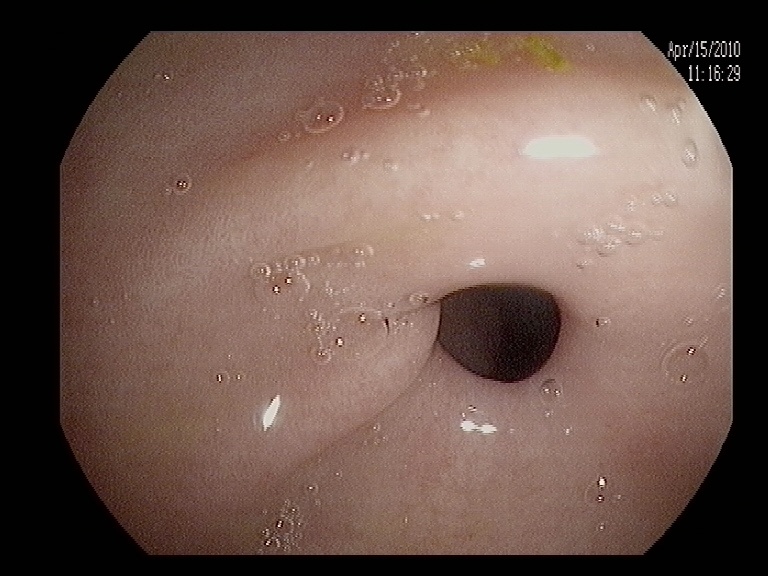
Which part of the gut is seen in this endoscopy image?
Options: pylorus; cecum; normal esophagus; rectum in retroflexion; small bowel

pylorus